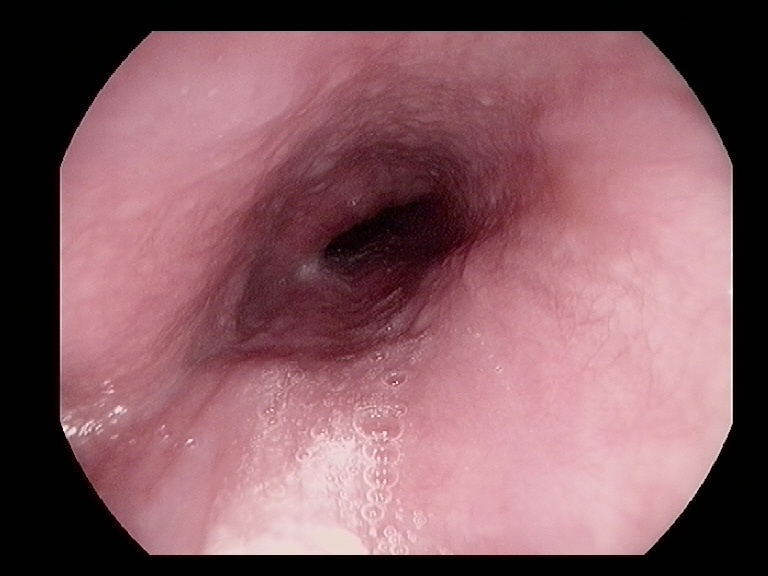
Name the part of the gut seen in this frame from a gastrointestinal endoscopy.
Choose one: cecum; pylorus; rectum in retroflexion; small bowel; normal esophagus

normal esophagus